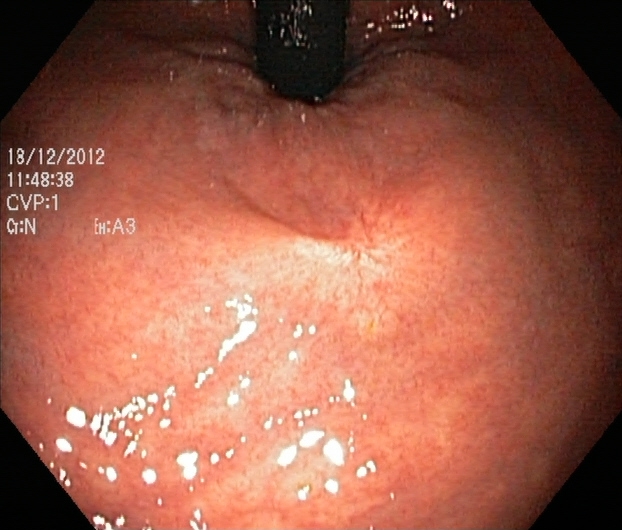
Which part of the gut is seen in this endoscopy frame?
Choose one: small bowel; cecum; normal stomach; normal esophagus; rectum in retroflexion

rectum in retroflexion